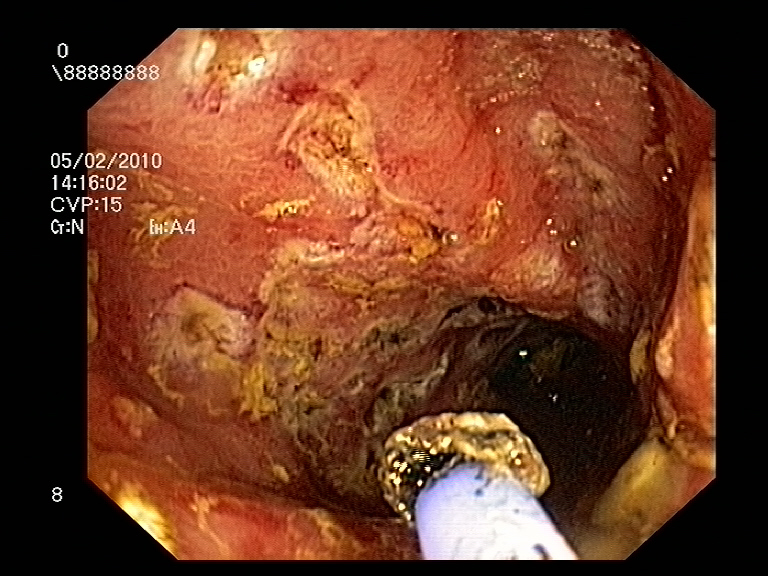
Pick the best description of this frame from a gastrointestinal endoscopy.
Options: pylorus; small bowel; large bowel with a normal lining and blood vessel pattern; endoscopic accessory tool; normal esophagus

endoscopic accessory tool